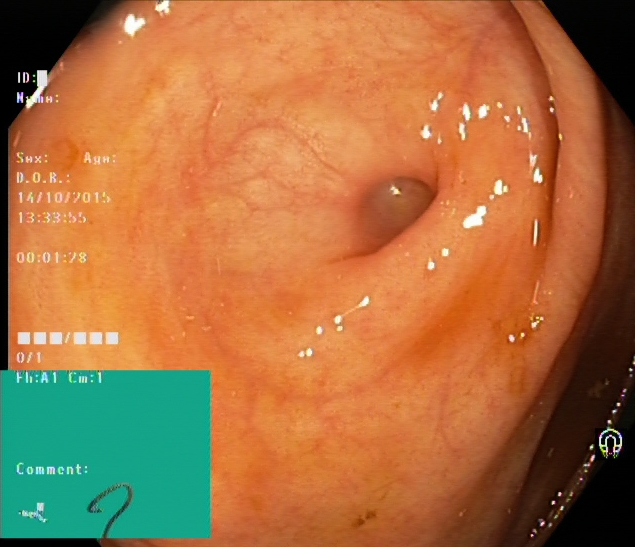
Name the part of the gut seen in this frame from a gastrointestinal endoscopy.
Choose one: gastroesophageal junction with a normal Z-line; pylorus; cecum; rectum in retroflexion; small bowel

cecum